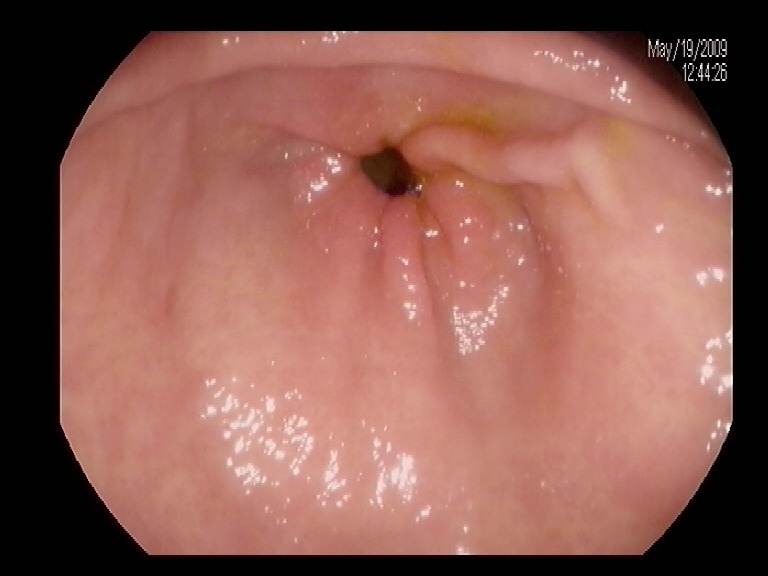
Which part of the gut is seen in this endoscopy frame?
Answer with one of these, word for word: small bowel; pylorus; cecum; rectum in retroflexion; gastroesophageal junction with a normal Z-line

pylorus